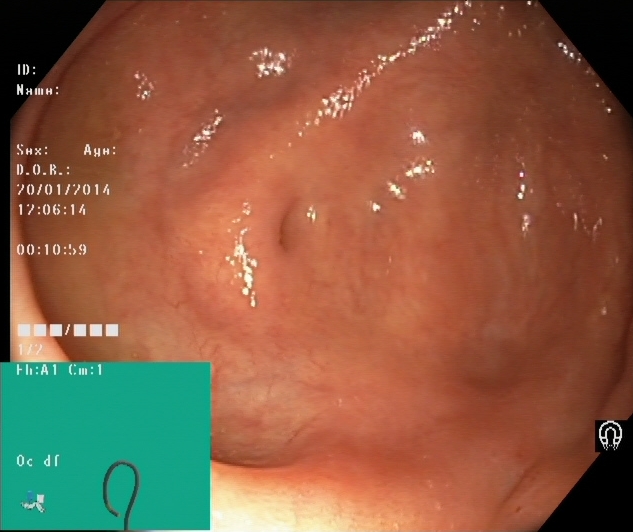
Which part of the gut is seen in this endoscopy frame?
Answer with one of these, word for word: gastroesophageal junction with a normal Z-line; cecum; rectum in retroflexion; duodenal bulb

cecum